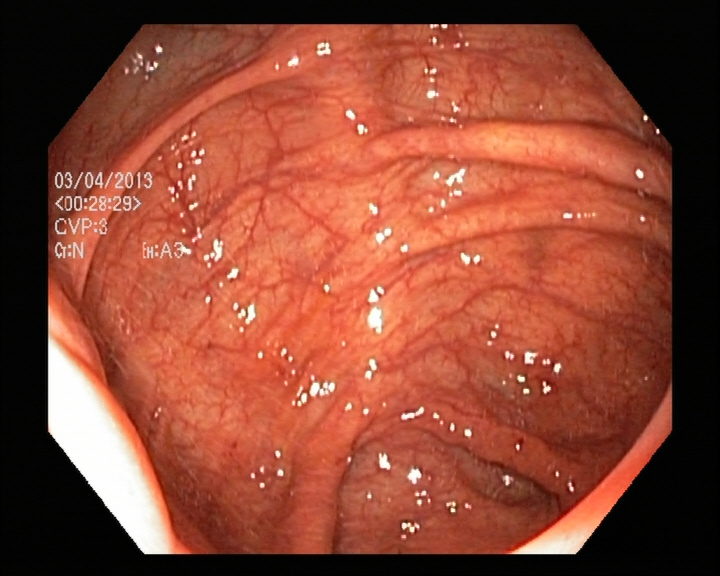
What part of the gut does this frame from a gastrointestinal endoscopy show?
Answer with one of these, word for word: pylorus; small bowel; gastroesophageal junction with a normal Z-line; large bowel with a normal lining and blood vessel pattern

large bowel with a normal lining and blood vessel pattern